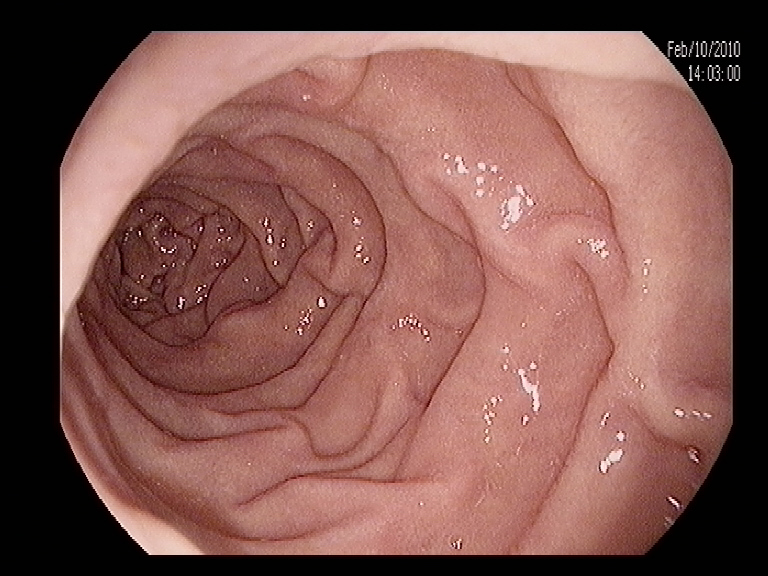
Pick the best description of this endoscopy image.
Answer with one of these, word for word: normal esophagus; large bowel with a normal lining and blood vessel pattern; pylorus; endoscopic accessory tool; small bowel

small bowel